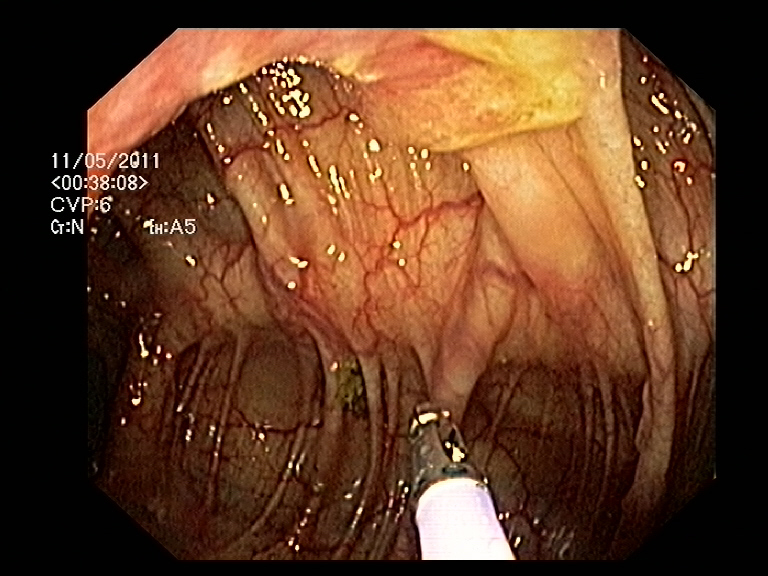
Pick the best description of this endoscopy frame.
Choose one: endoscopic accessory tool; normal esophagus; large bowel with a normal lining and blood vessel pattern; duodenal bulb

endoscopic accessory tool